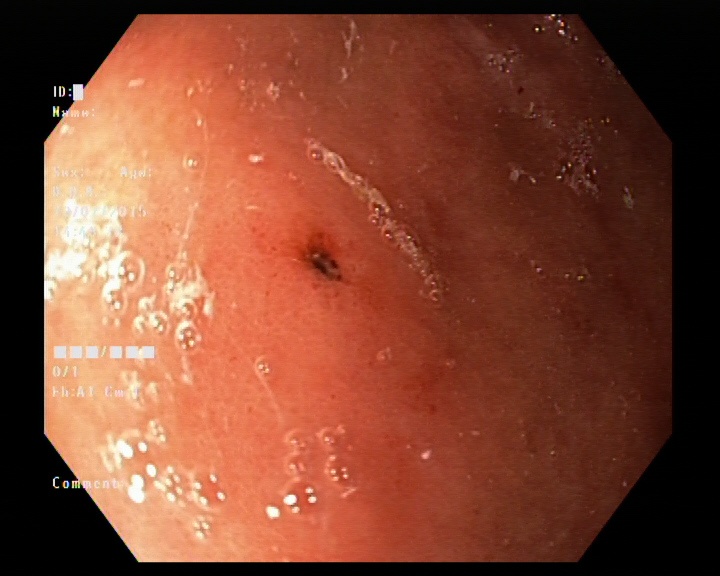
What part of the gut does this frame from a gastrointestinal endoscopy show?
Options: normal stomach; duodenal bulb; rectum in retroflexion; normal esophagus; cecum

normal stomach